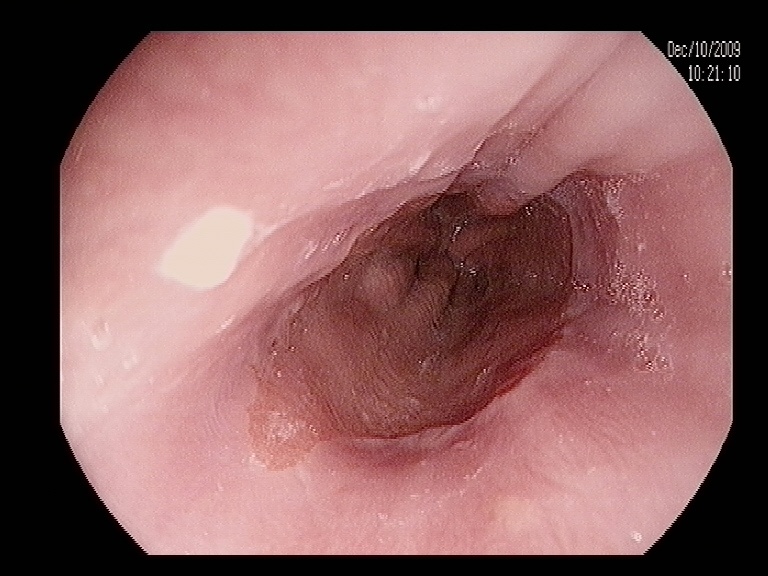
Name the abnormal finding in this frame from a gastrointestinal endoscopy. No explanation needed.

Barrett's esophagus